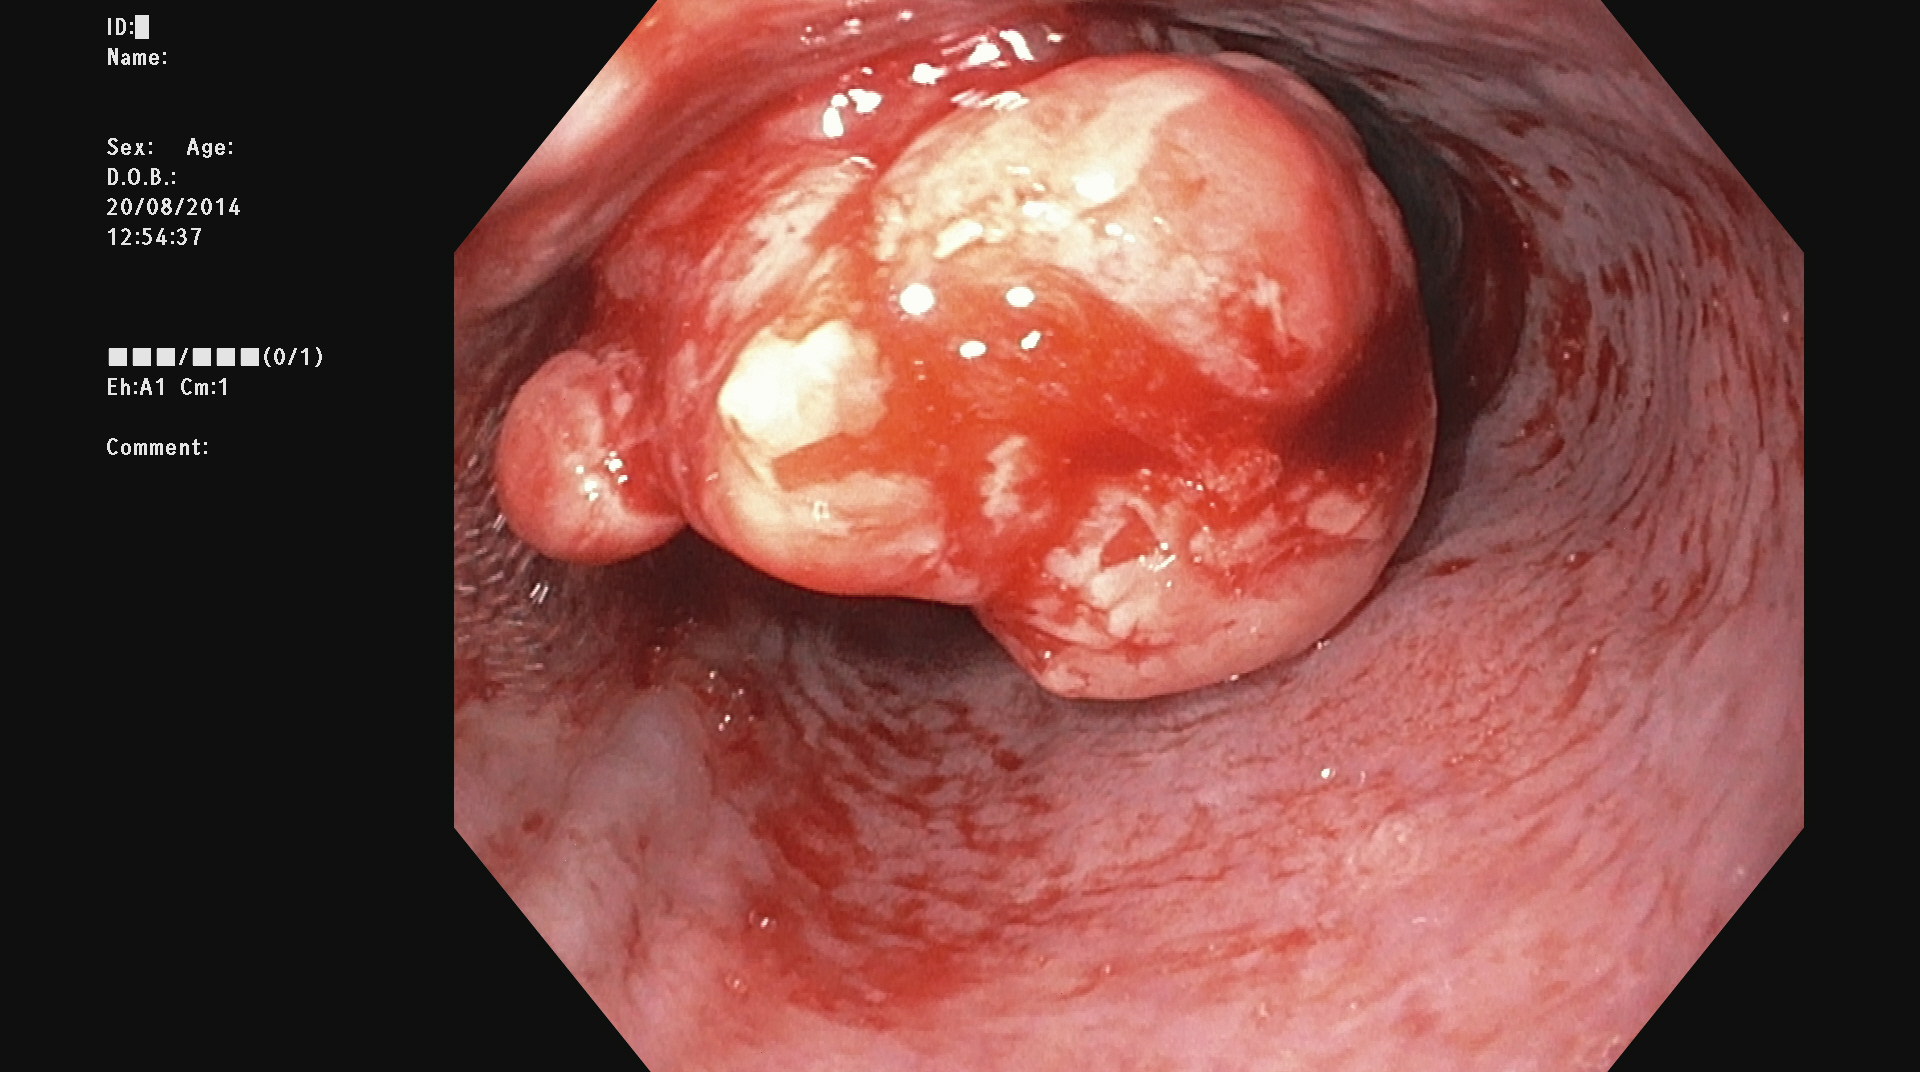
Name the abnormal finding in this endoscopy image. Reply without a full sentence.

colon polyp